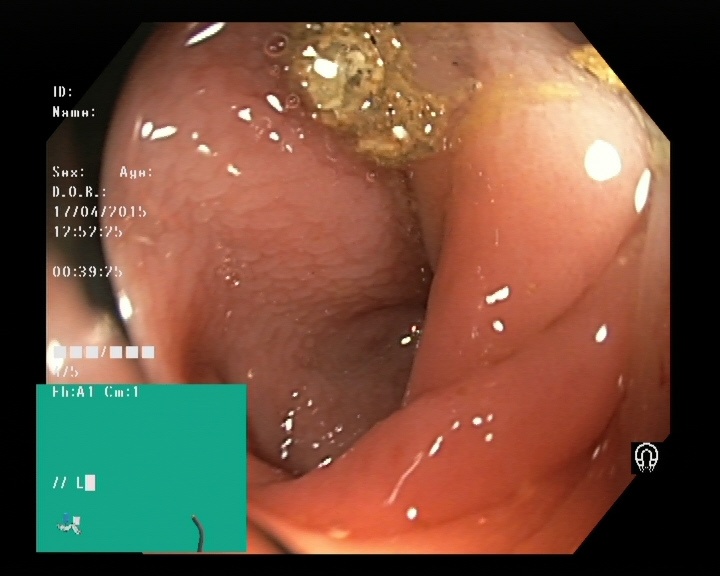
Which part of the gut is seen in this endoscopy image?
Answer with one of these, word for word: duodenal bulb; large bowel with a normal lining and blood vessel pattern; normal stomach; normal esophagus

large bowel with a normal lining and blood vessel pattern